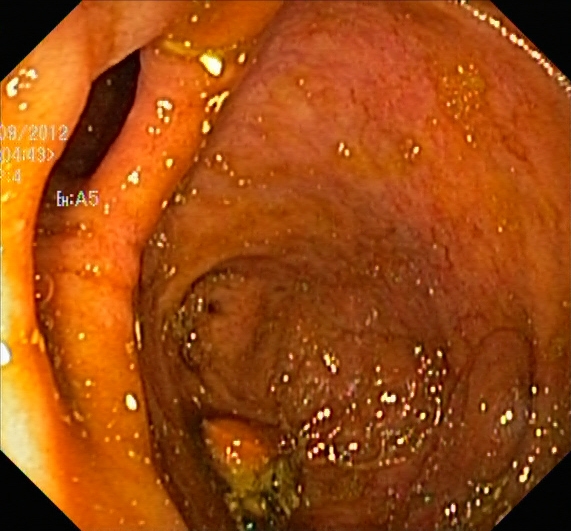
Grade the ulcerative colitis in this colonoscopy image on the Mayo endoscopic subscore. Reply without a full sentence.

ulcerative colitis, Mayo endoscopic subscore 1